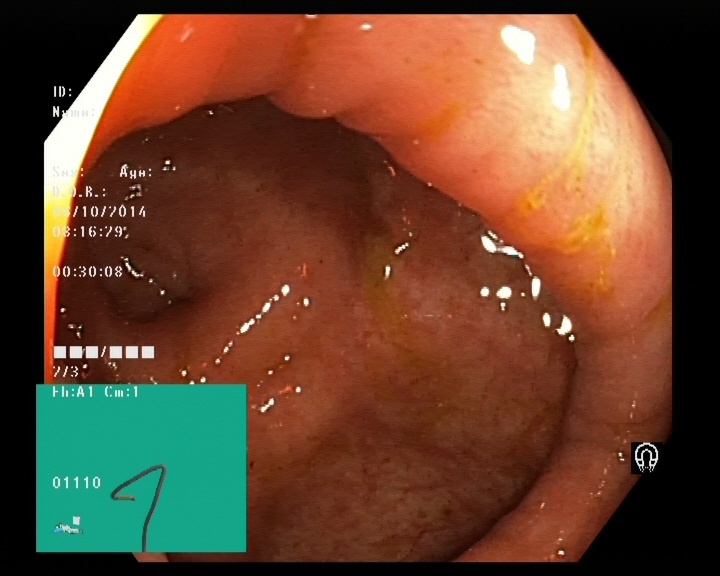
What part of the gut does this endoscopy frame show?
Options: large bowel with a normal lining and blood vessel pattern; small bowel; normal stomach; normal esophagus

large bowel with a normal lining and blood vessel pattern